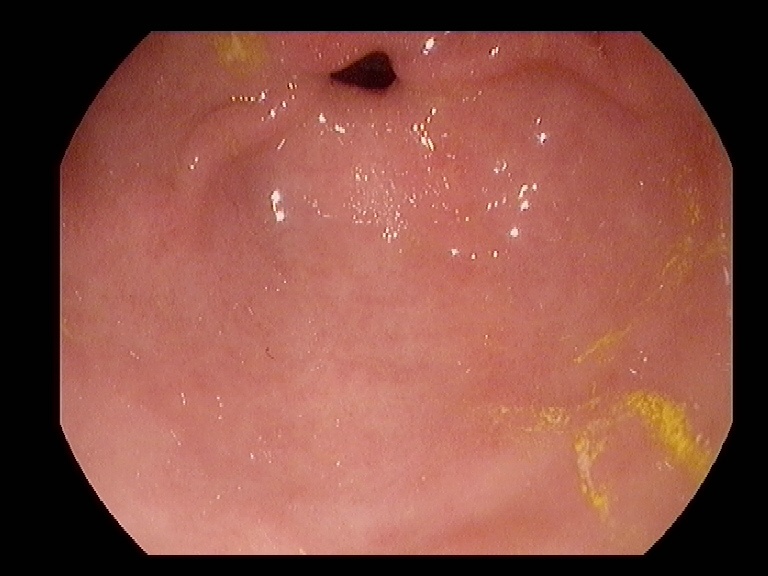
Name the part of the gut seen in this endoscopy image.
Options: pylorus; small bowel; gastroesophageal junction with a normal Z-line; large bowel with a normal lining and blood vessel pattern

pylorus